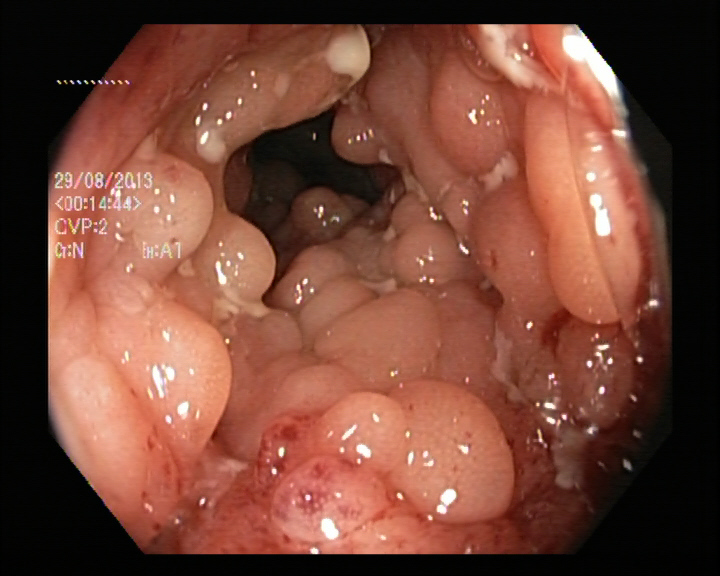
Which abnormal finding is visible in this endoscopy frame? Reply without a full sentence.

colon polyp